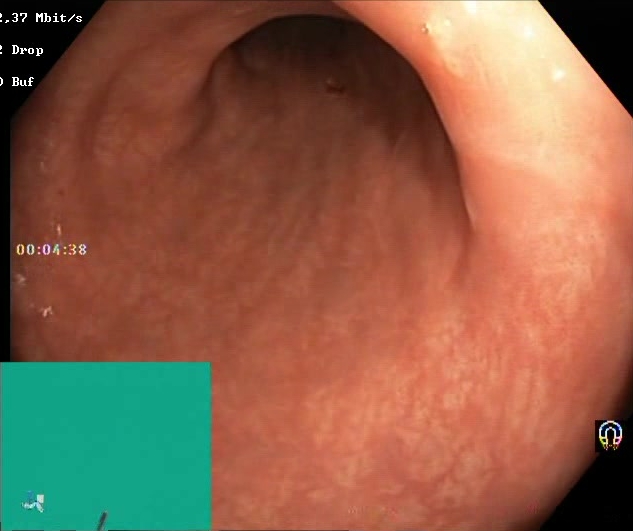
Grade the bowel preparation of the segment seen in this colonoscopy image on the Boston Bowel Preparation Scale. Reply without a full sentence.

Boston Bowel Preparation Scale score 2–3 (adequate preparation)